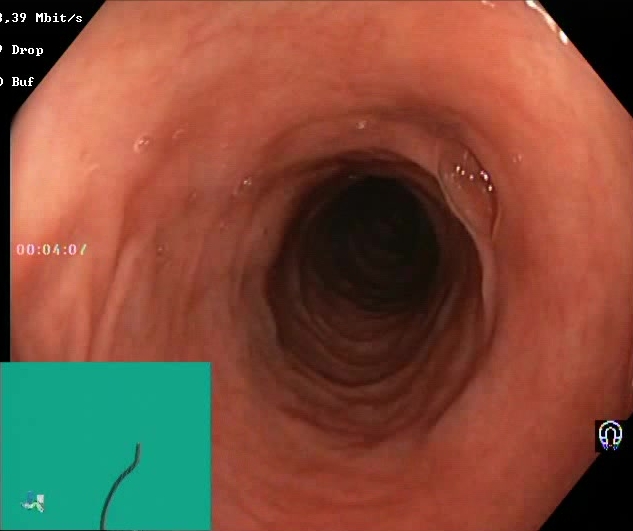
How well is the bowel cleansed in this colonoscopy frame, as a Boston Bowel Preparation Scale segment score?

Boston Bowel Preparation Scale score 2–3 (adequate preparation)